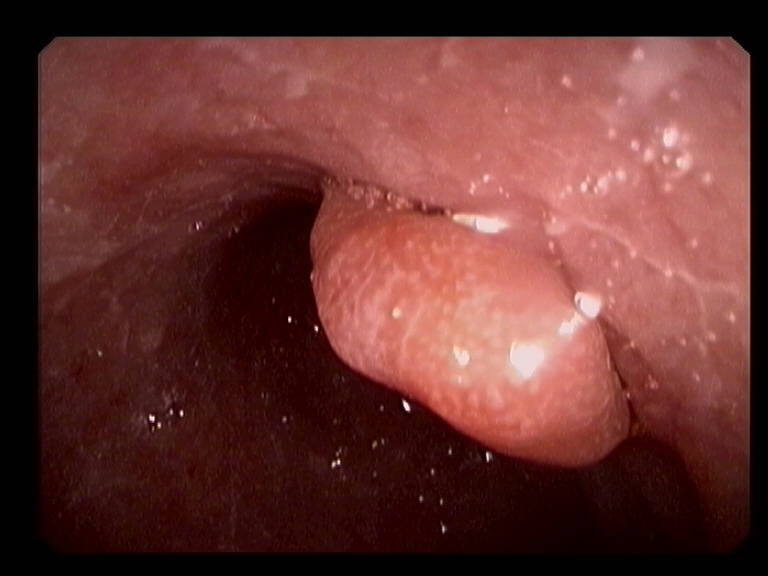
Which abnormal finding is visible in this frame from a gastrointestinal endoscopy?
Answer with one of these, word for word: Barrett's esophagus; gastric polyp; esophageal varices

gastric polyp